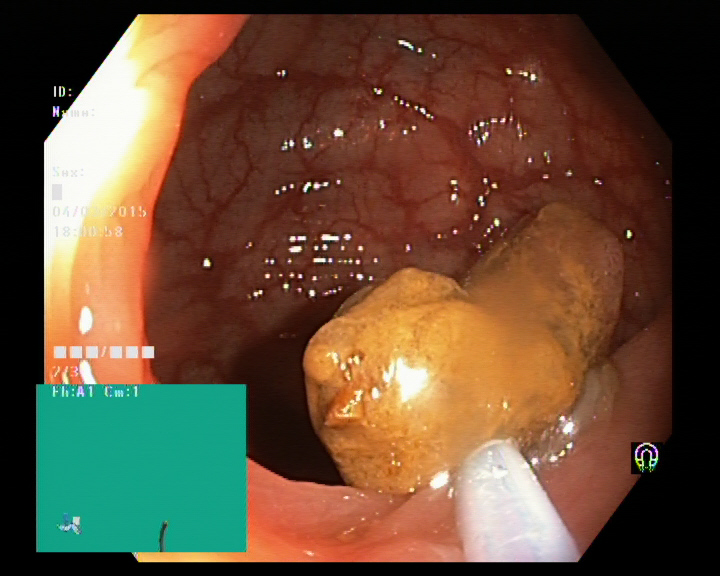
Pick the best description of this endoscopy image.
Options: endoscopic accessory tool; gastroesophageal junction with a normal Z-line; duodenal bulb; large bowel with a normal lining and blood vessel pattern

endoscopic accessory tool